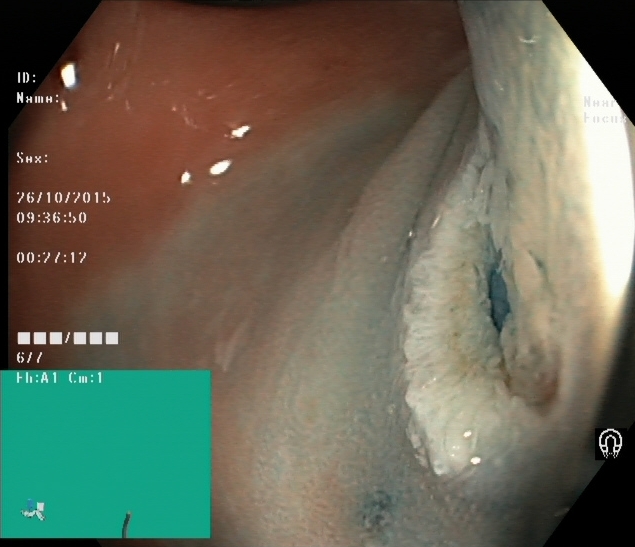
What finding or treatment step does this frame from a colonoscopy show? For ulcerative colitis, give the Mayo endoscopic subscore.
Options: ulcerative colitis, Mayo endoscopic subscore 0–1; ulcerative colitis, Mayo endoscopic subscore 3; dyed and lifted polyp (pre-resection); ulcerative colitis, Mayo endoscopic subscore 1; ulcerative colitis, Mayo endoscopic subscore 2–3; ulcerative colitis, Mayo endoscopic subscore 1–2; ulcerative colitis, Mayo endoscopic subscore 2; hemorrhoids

dyed and lifted polyp (pre-resection)